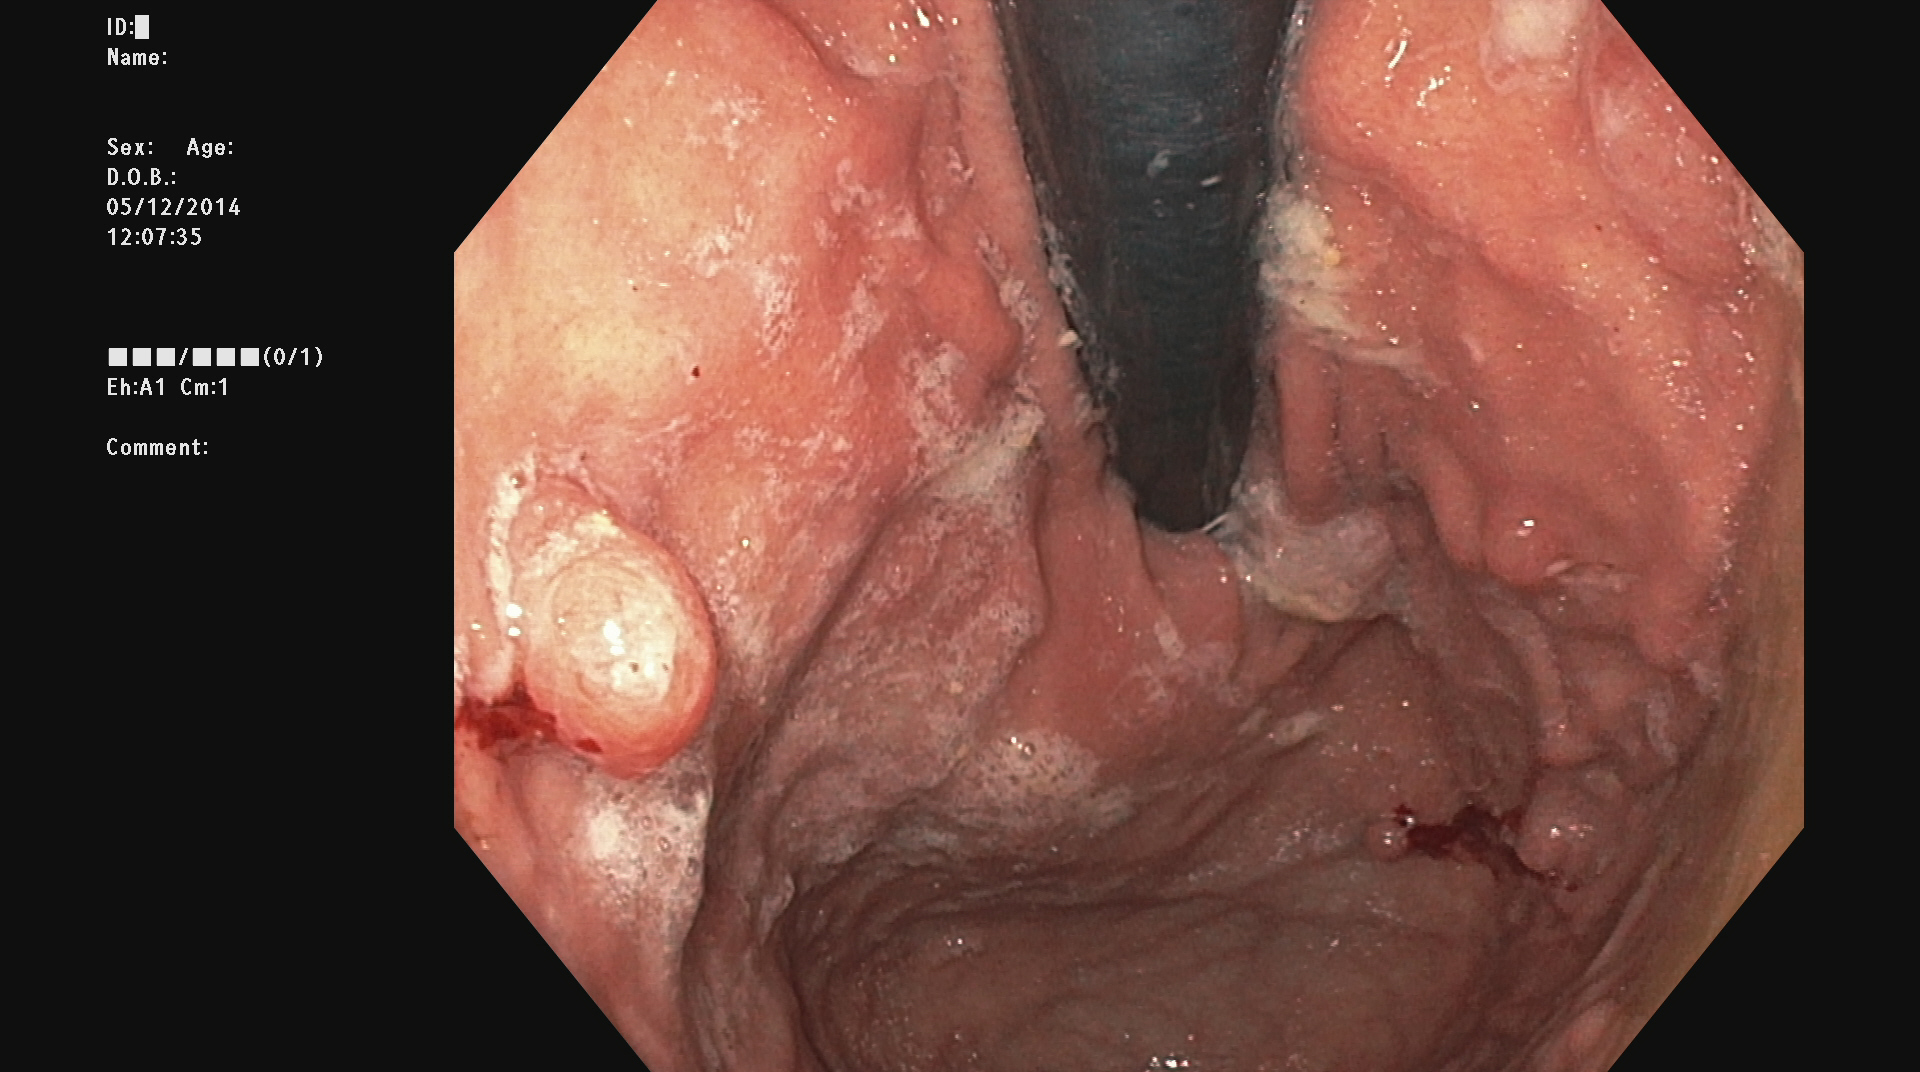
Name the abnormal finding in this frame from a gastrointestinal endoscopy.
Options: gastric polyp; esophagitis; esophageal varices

gastric polyp